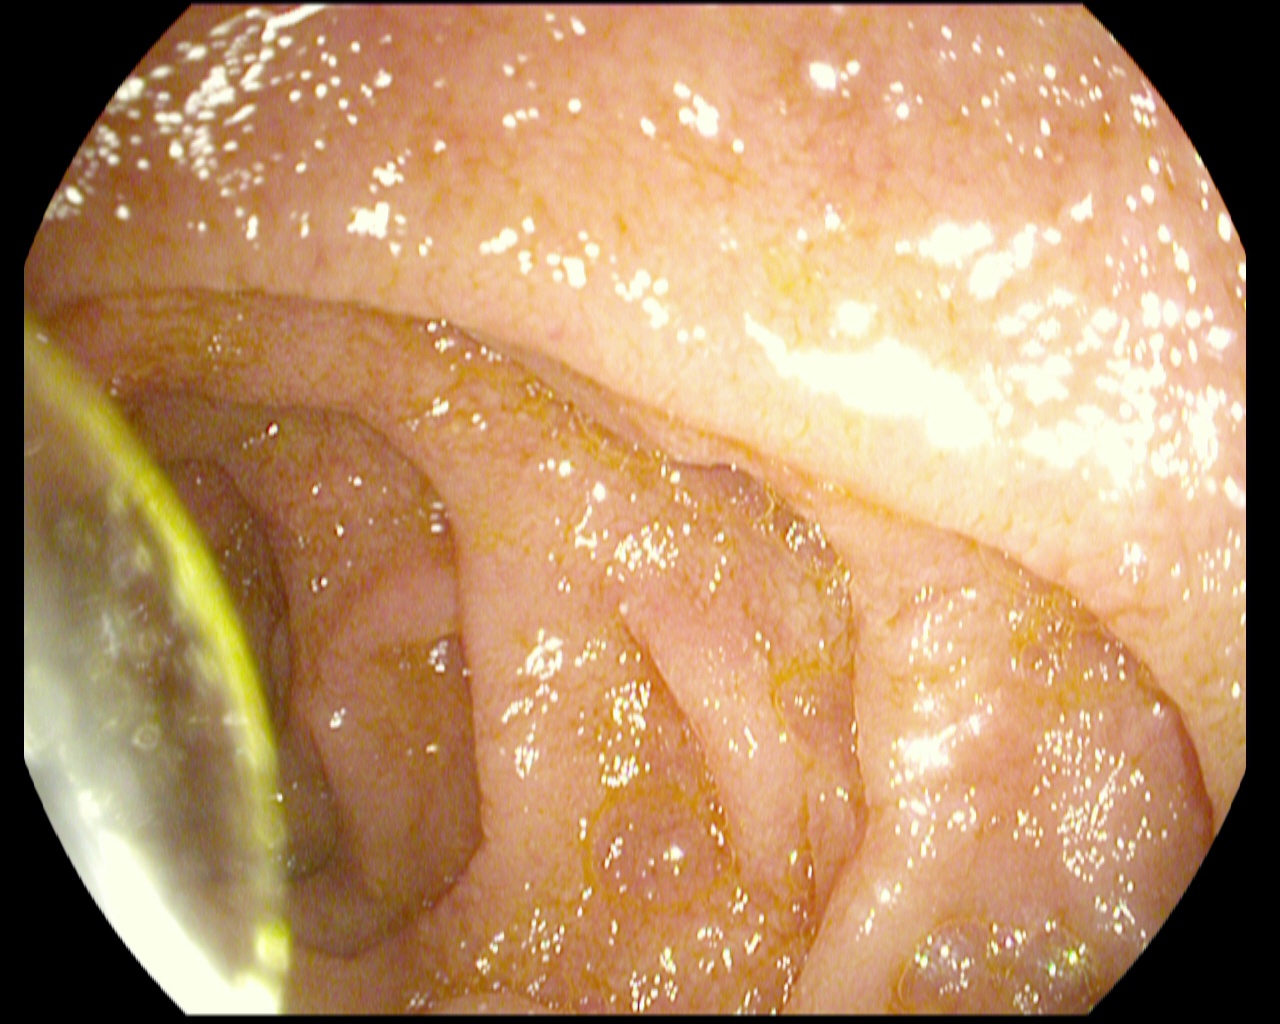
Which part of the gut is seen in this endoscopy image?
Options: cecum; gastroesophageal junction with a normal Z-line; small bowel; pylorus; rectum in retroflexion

small bowel